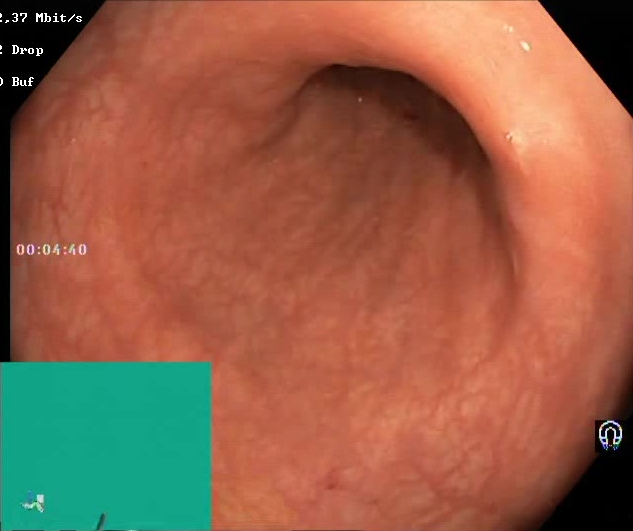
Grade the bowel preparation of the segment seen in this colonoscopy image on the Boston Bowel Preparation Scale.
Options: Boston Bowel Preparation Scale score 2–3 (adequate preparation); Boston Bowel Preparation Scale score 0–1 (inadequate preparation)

Boston Bowel Preparation Scale score 2–3 (adequate preparation)